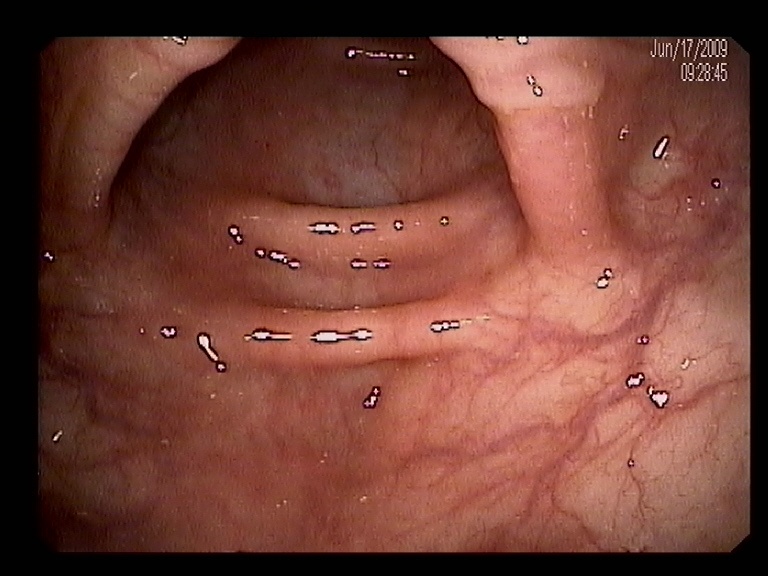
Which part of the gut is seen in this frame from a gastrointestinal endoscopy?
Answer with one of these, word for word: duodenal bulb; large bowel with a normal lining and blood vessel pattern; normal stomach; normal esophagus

large bowel with a normal lining and blood vessel pattern